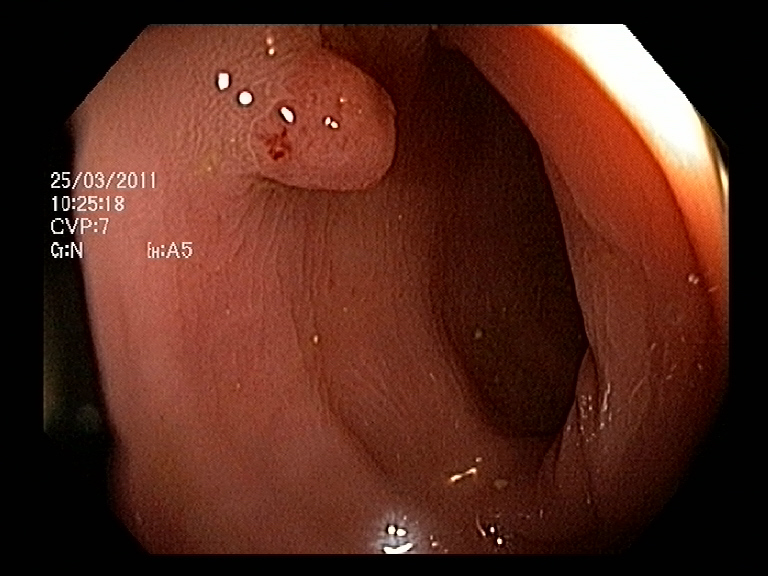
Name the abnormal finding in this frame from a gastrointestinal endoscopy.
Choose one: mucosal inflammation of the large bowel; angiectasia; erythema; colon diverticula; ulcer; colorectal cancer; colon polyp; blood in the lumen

colon polyp